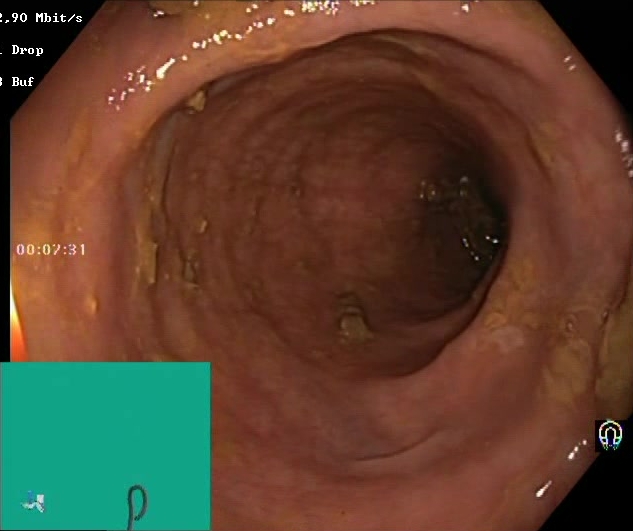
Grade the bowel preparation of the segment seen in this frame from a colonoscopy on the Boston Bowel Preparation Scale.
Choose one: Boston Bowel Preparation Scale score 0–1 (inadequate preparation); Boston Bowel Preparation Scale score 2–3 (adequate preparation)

Boston Bowel Preparation Scale score 2–3 (adequate preparation)